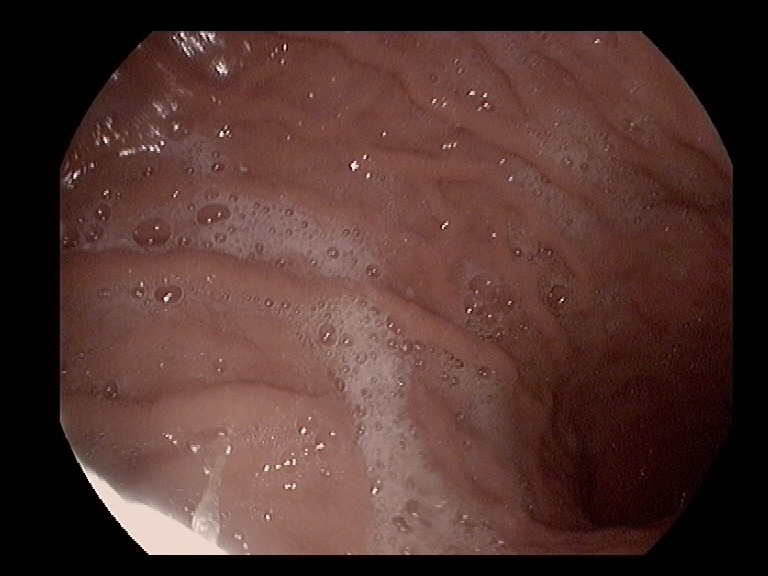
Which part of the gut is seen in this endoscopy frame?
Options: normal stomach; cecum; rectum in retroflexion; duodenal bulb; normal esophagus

normal stomach